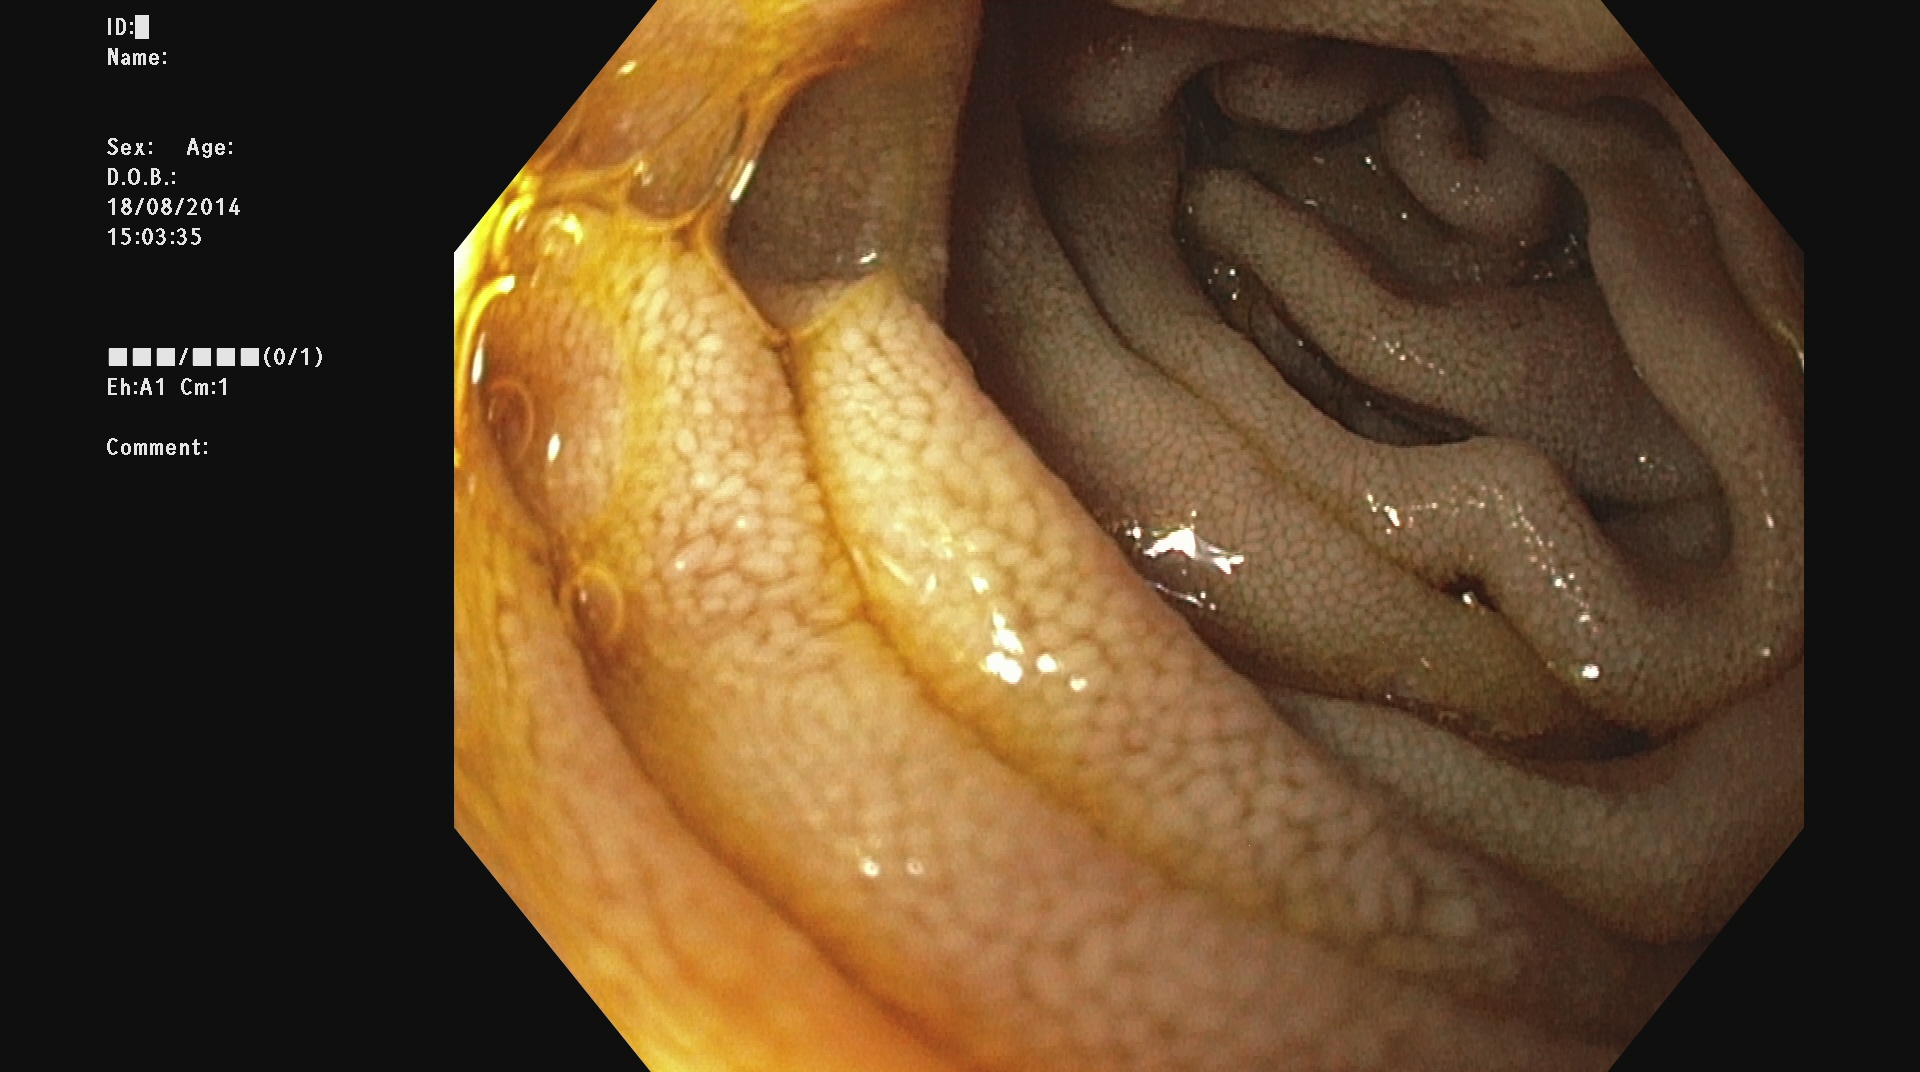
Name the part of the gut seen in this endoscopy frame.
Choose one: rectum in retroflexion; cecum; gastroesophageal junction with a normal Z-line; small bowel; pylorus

small bowel